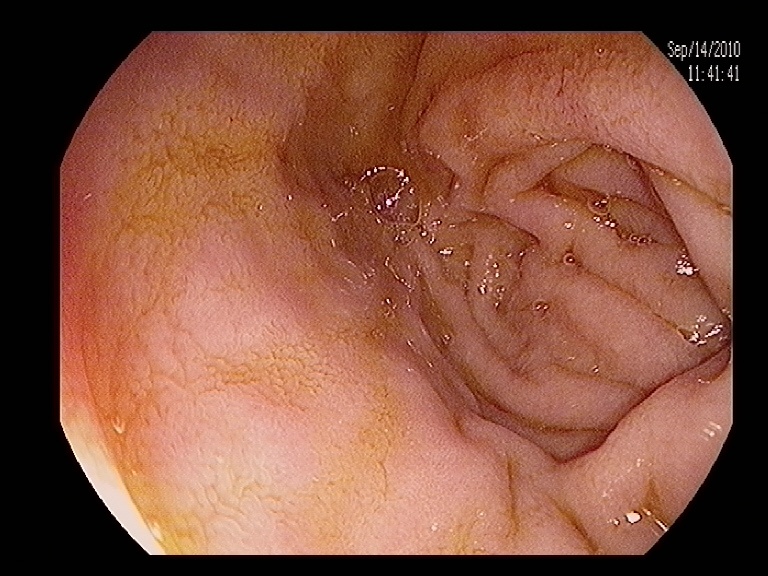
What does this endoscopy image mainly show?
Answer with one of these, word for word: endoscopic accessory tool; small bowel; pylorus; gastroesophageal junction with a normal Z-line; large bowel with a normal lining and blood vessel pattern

small bowel